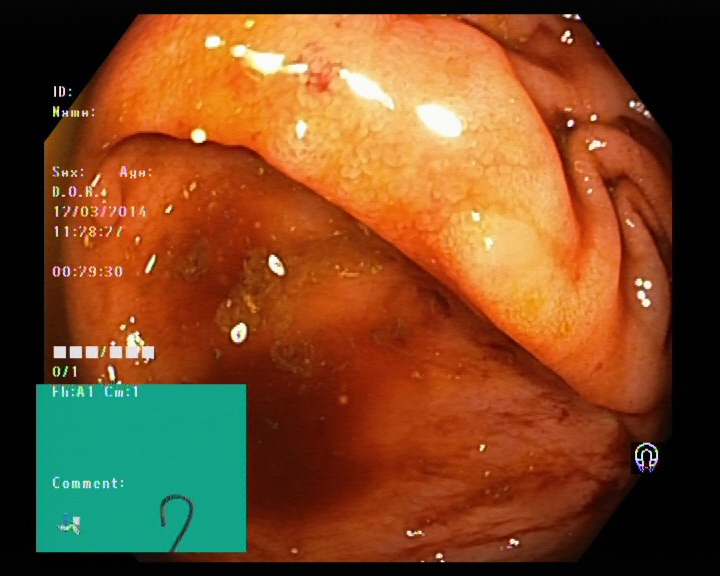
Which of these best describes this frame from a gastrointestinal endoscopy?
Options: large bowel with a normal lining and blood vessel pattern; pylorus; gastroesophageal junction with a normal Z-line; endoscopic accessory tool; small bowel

large bowel with a normal lining and blood vessel pattern